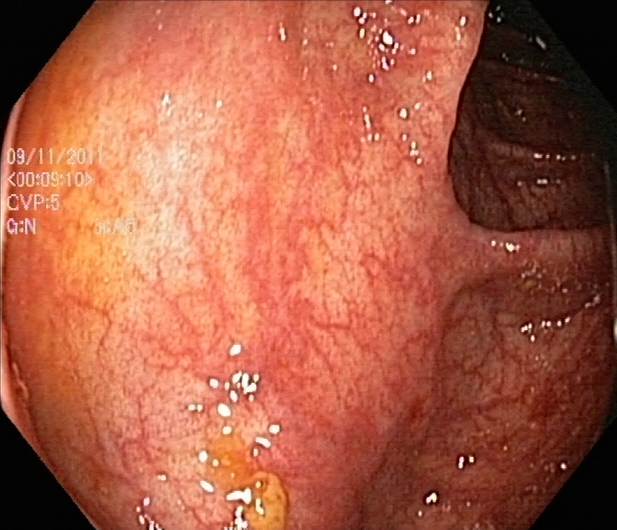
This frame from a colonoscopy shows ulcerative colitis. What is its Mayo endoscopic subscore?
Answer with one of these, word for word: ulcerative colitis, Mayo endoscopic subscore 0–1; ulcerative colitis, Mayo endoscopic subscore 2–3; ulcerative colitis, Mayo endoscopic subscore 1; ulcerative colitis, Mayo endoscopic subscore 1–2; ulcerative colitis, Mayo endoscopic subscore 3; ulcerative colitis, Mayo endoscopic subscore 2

ulcerative colitis, Mayo endoscopic subscore 0–1